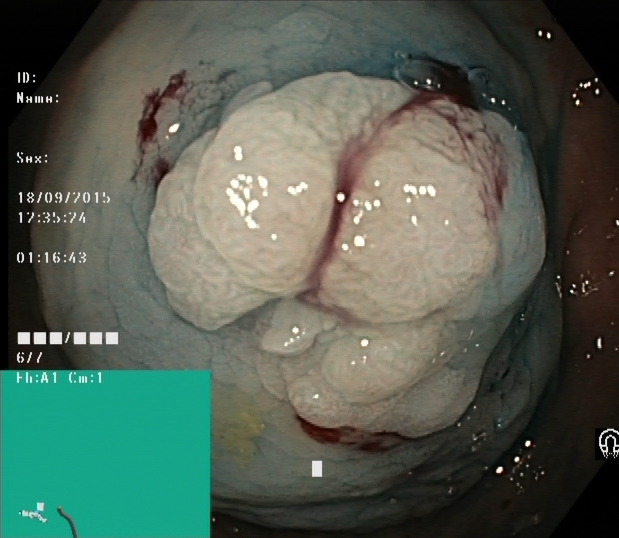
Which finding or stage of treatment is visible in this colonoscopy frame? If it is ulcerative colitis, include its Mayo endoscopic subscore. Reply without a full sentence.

dyed and lifted polyp (pre-resection)